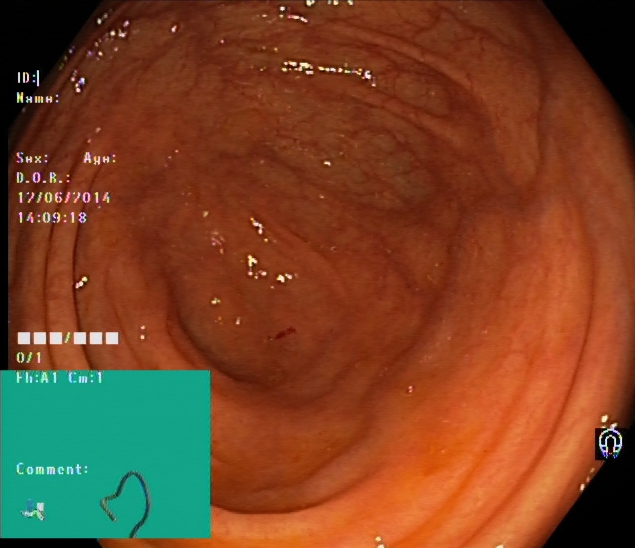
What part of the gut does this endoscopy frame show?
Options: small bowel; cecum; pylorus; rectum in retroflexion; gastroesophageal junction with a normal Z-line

cecum